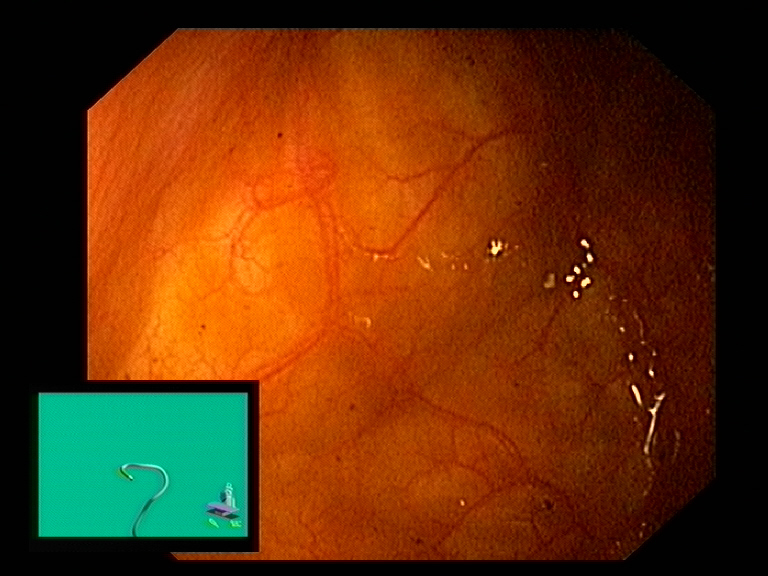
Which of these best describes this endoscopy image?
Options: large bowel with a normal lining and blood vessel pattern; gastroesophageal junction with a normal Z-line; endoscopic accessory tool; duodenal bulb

large bowel with a normal lining and blood vessel pattern